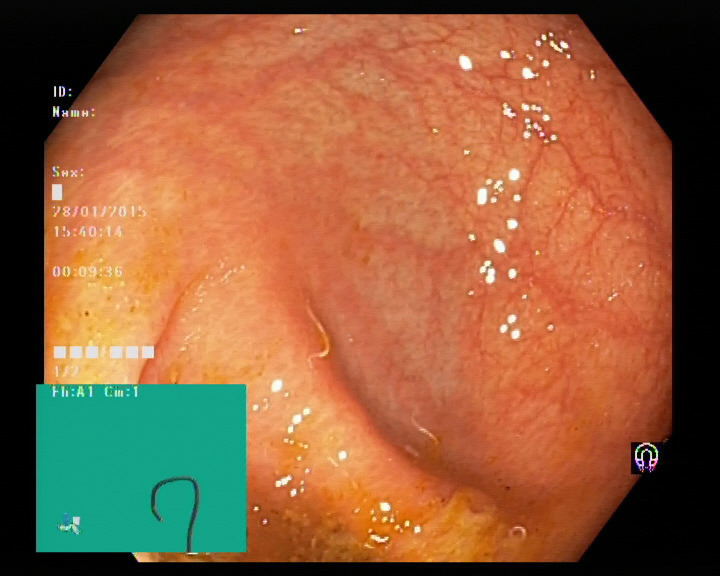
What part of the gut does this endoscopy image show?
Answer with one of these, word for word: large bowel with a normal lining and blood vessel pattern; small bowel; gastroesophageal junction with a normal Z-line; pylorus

large bowel with a normal lining and blood vessel pattern